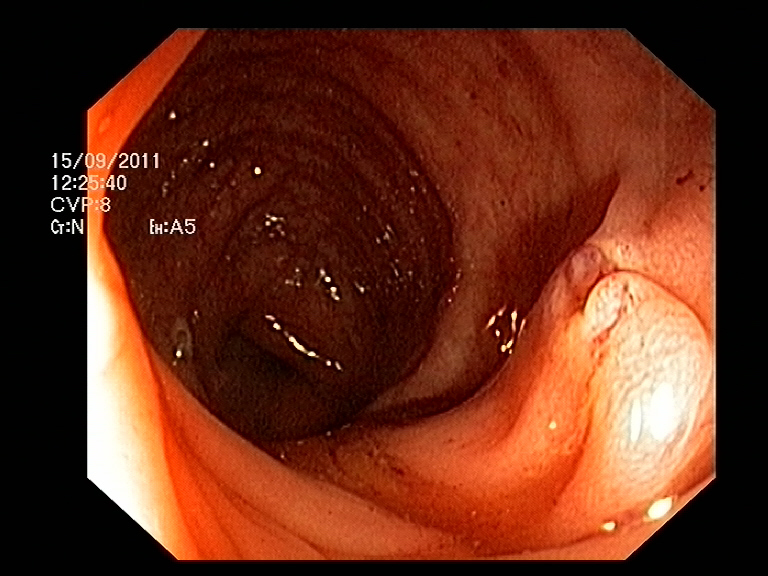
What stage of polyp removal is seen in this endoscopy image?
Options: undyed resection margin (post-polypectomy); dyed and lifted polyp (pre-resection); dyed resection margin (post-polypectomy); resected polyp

undyed resection margin (post-polypectomy)